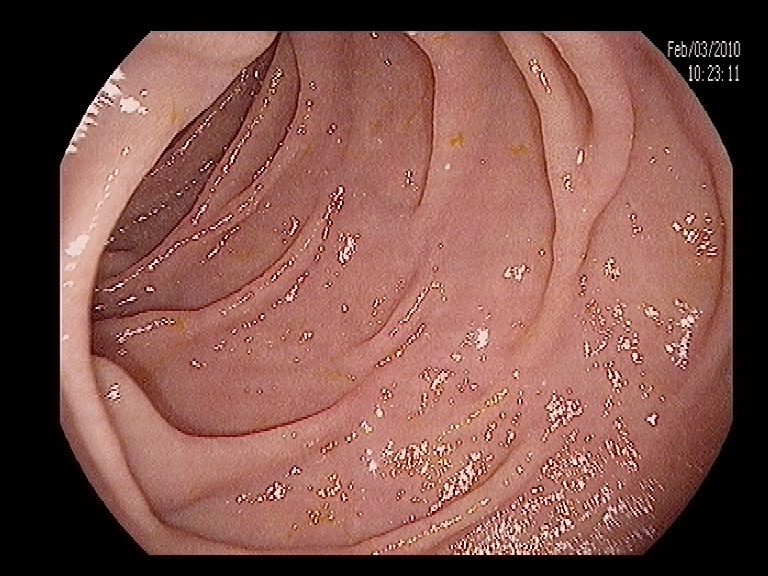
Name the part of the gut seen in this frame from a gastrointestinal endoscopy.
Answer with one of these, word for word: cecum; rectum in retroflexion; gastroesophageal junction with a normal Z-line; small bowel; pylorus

small bowel